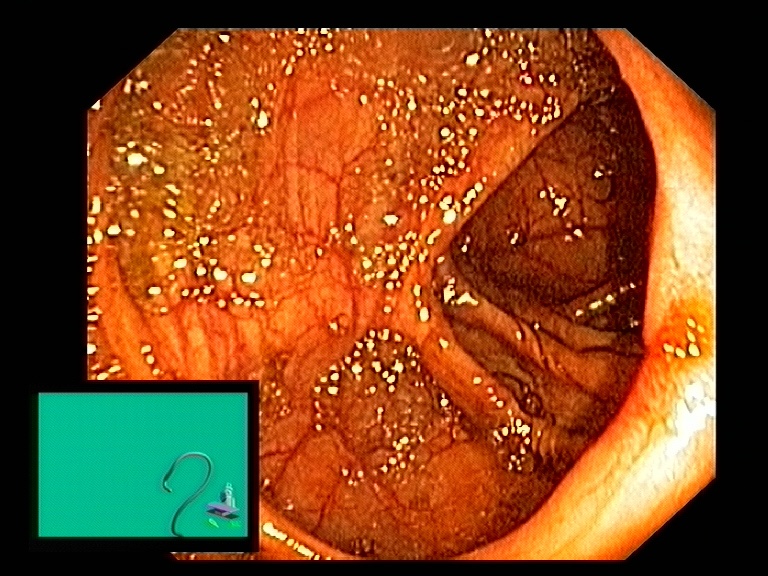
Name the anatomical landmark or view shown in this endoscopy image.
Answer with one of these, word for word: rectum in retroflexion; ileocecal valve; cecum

ileocecal valve